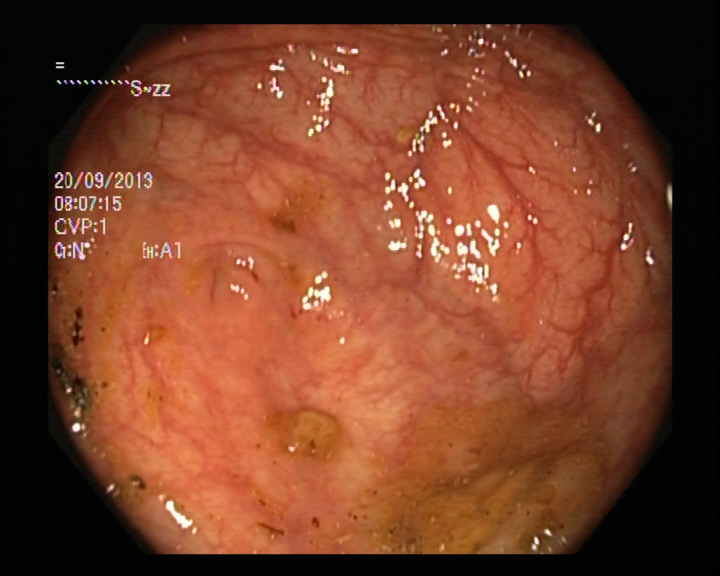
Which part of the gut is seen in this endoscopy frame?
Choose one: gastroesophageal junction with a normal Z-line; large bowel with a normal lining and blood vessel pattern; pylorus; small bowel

large bowel with a normal lining and blood vessel pattern